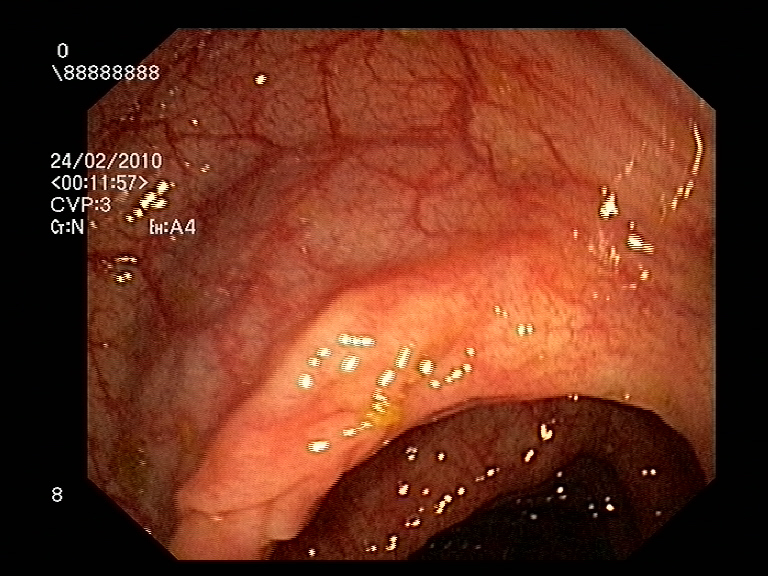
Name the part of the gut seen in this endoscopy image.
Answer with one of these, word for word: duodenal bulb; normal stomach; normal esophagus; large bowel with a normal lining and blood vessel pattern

large bowel with a normal lining and blood vessel pattern